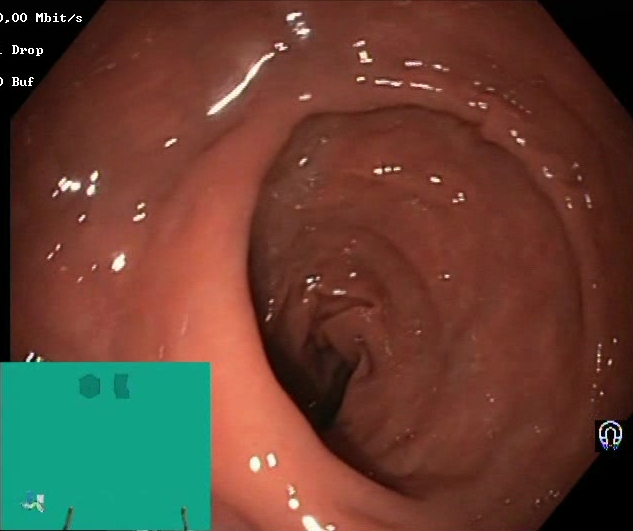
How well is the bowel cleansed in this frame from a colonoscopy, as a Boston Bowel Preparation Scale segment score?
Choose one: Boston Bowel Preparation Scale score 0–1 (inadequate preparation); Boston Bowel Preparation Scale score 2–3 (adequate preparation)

Boston Bowel Preparation Scale score 2–3 (adequate preparation)